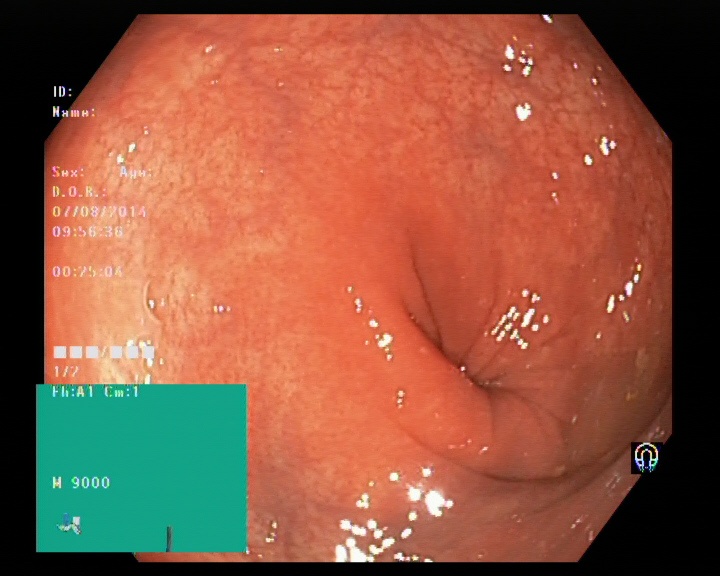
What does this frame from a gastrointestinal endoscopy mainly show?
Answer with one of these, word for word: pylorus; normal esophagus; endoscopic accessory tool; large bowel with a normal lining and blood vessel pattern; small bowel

large bowel with a normal lining and blood vessel pattern